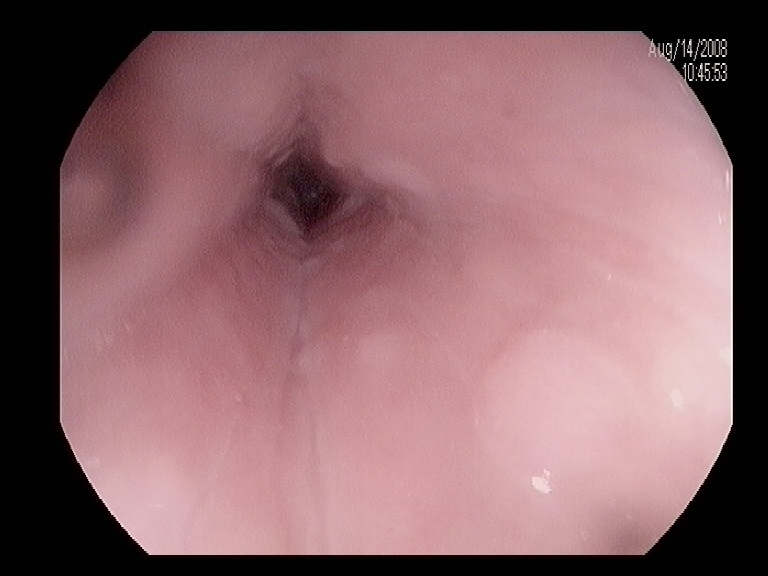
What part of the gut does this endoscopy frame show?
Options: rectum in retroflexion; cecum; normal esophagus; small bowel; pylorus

normal esophagus